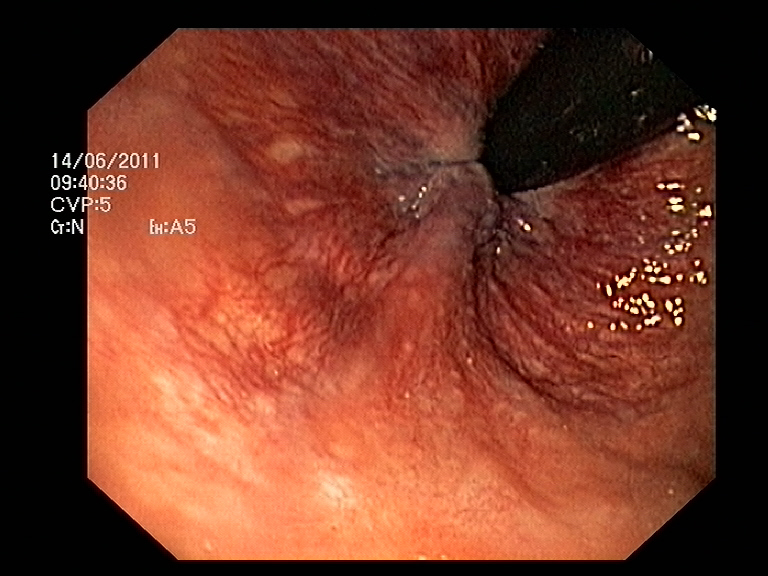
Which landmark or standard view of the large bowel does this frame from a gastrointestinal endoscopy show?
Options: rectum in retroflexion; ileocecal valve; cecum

rectum in retroflexion